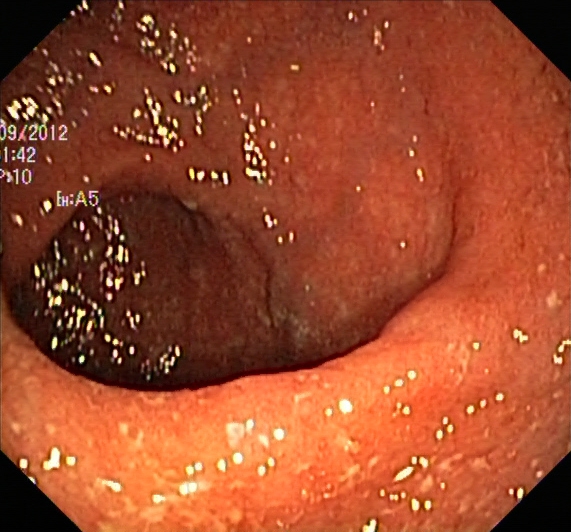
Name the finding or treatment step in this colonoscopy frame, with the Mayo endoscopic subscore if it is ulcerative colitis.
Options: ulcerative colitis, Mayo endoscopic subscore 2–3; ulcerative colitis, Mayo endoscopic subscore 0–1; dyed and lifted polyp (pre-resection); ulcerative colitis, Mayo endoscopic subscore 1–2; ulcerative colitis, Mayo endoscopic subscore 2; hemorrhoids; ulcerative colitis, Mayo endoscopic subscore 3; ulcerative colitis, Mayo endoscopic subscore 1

ulcerative colitis, Mayo endoscopic subscore 2